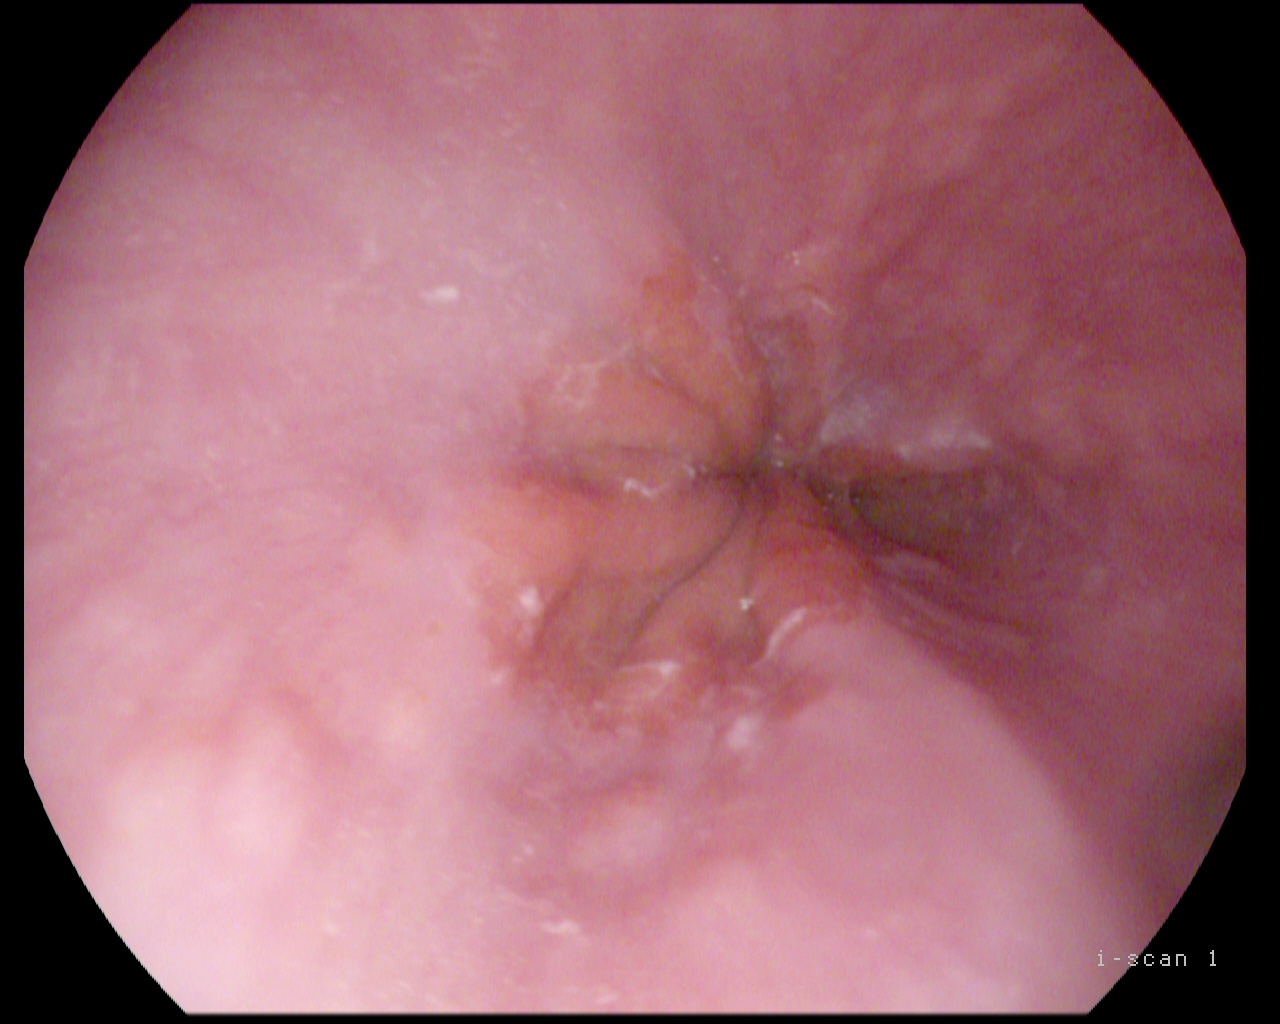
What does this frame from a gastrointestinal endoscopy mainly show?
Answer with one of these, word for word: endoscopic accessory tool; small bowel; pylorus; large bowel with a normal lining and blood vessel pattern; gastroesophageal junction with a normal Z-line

gastroesophageal junction with a normal Z-line